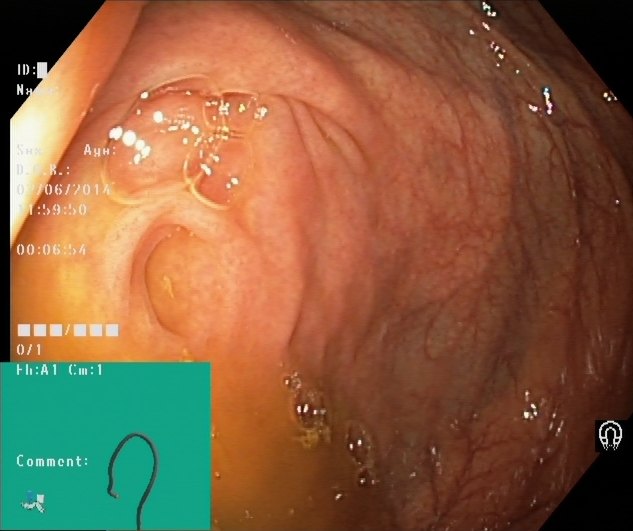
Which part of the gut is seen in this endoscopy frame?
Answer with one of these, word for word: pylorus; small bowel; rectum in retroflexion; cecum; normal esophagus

cecum